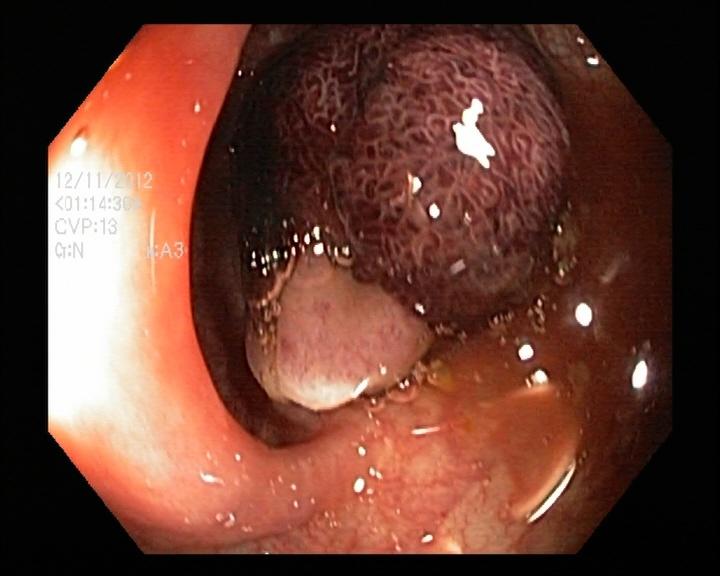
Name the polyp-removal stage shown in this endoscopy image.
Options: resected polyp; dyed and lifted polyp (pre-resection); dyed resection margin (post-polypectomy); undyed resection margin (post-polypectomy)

resected polyp